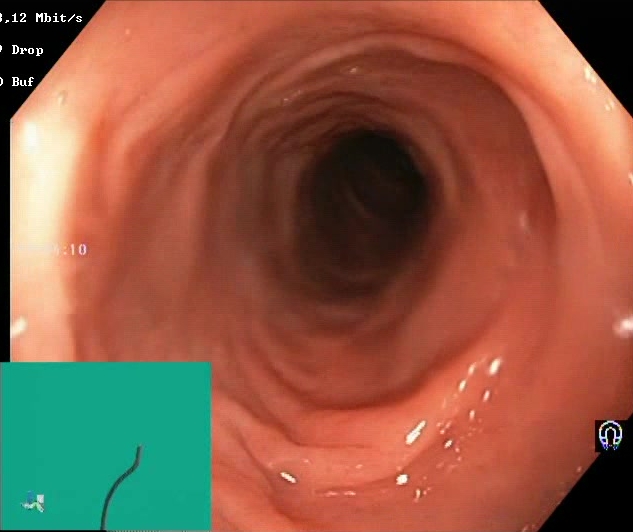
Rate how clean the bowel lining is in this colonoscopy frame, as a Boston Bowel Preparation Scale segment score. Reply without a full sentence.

Boston Bowel Preparation Scale score 2–3 (adequate preparation)